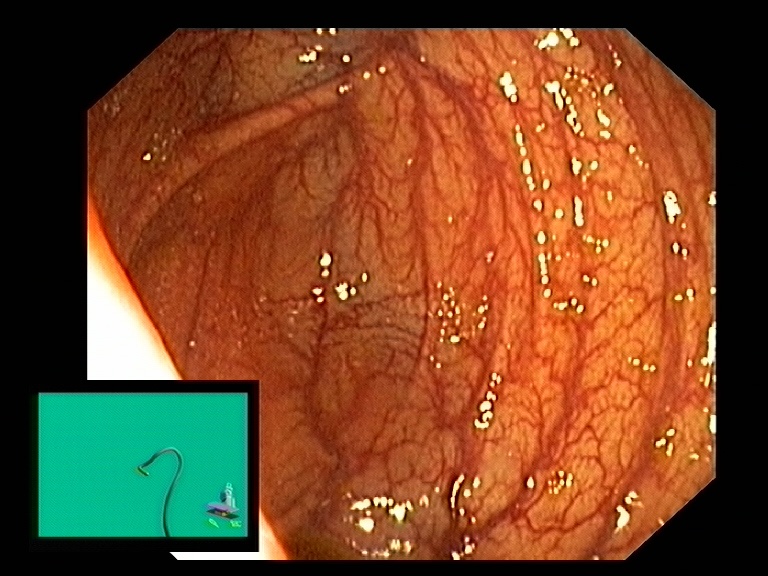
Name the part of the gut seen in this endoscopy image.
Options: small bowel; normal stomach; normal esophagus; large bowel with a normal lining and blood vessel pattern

large bowel with a normal lining and blood vessel pattern